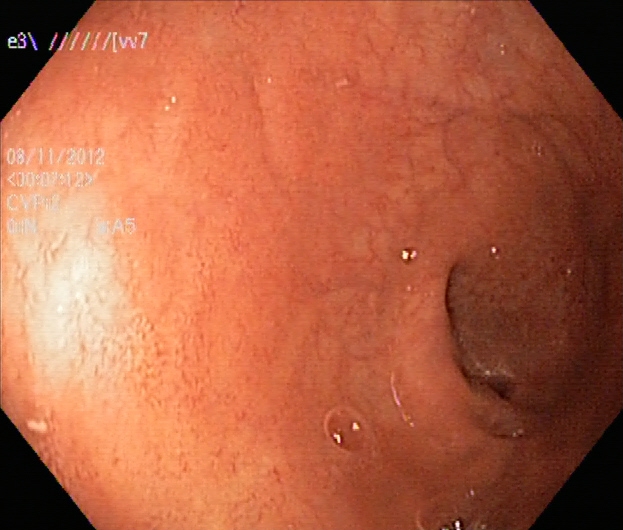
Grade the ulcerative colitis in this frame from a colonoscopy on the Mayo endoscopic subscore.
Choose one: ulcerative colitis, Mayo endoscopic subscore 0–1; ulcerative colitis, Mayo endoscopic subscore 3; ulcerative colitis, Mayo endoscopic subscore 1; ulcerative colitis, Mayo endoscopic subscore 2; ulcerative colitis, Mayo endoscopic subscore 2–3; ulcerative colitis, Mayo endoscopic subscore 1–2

ulcerative colitis, Mayo endoscopic subscore 1